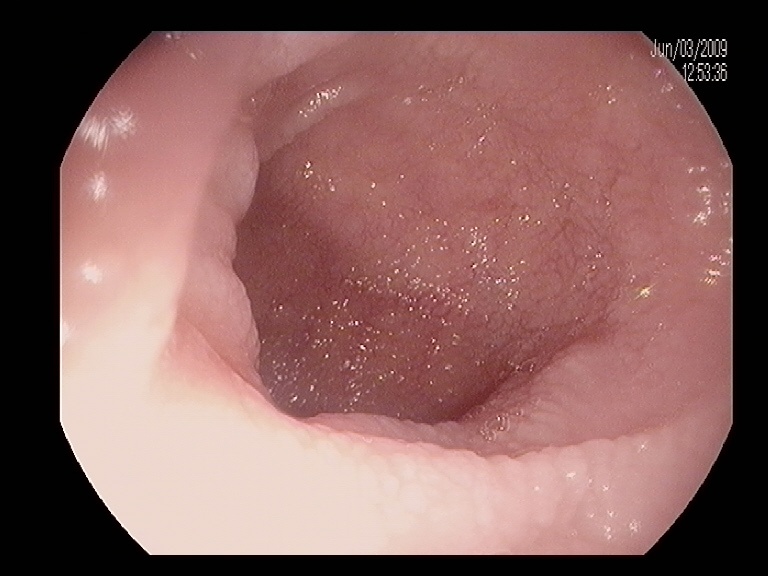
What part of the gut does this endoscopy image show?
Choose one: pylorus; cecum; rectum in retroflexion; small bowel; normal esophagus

small bowel